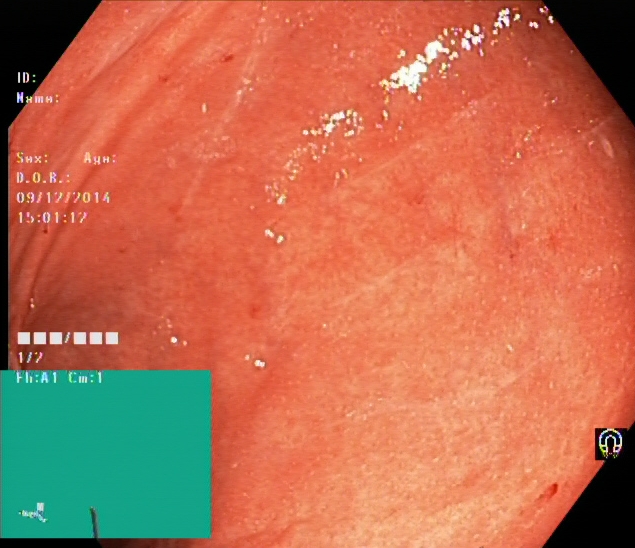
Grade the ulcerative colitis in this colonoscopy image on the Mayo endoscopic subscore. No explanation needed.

ulcerative colitis, Mayo endoscopic subscore 1